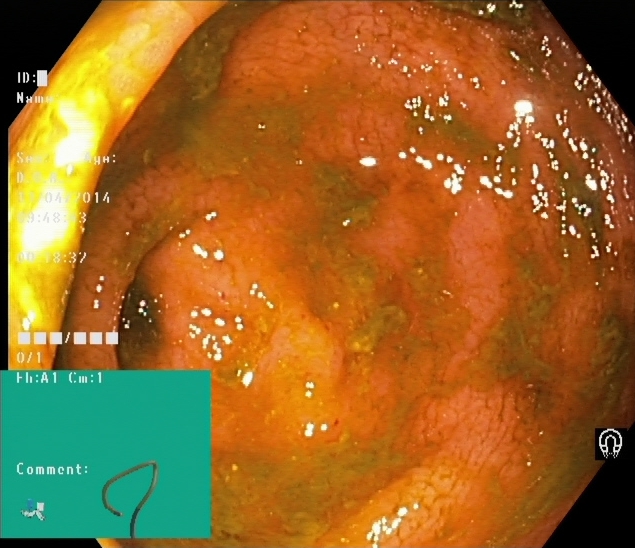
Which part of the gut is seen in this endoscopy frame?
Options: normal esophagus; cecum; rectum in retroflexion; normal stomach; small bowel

cecum